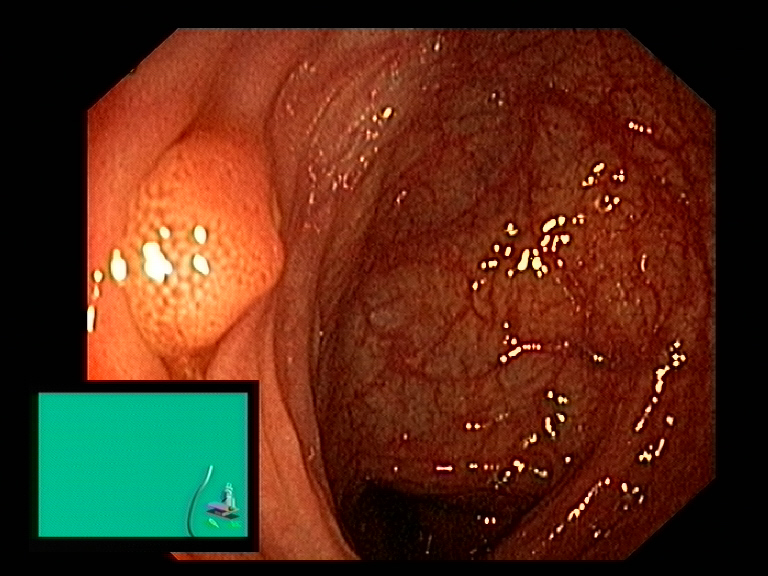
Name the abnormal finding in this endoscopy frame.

colon polyp